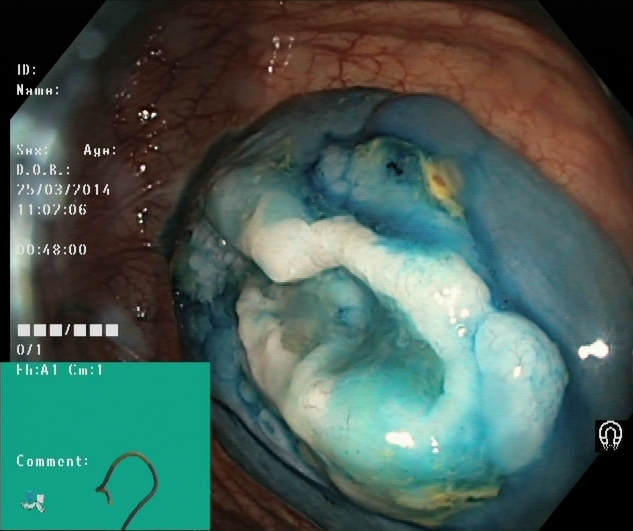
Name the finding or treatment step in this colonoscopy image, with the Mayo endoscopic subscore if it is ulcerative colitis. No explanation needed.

dyed and lifted polyp (pre-resection)